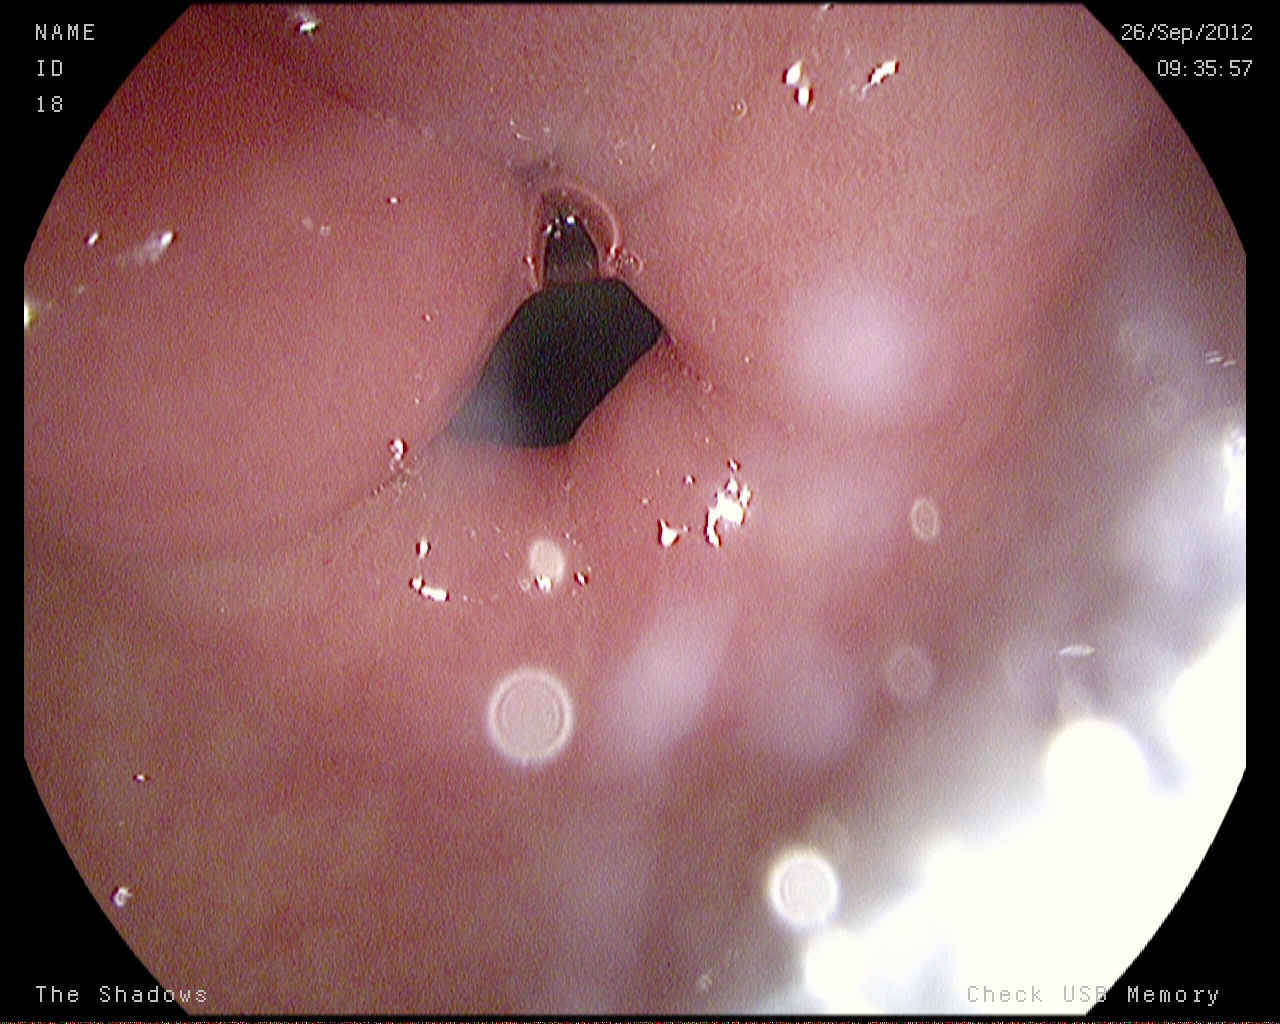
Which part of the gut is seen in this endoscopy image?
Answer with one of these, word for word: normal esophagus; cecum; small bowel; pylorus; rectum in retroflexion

pylorus